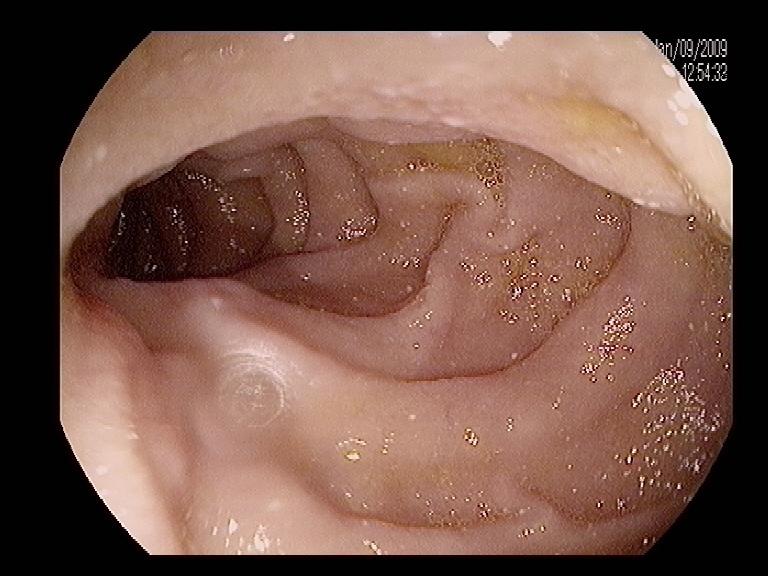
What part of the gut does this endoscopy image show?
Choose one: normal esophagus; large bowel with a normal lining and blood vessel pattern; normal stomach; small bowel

small bowel